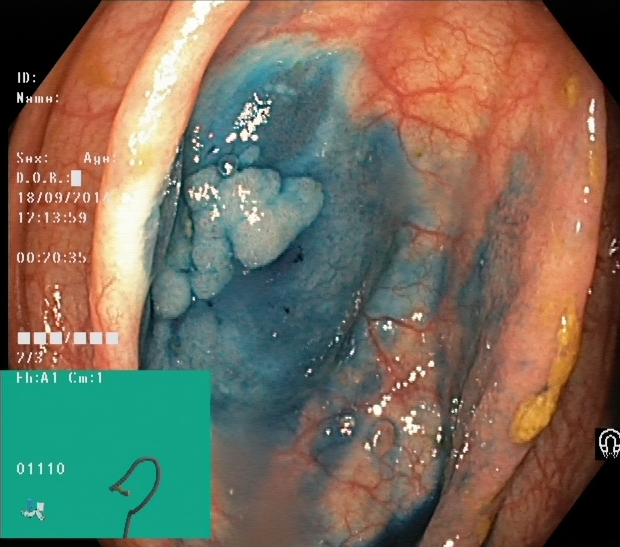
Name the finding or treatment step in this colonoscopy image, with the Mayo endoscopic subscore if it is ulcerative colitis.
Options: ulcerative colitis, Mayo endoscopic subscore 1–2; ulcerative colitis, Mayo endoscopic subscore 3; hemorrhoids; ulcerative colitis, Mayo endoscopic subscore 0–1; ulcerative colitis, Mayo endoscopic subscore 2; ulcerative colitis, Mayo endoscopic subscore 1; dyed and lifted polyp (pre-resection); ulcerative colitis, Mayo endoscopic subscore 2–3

dyed and lifted polyp (pre-resection)